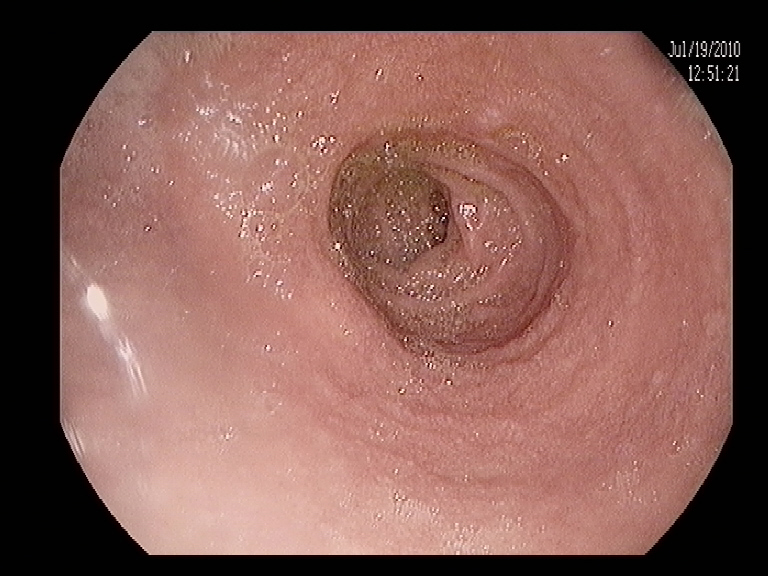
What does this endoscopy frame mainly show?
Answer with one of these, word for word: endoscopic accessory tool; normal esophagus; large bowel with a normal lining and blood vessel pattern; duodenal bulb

duodenal bulb